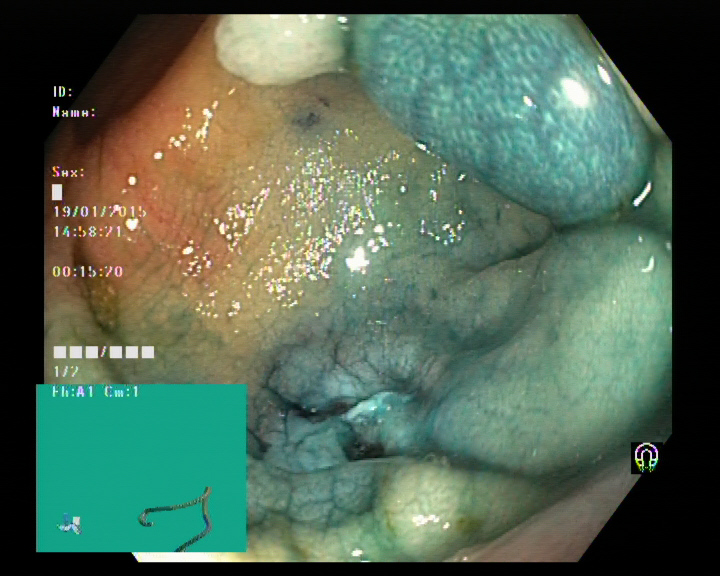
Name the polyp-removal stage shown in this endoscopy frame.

dyed and lifted polyp (pre-resection)